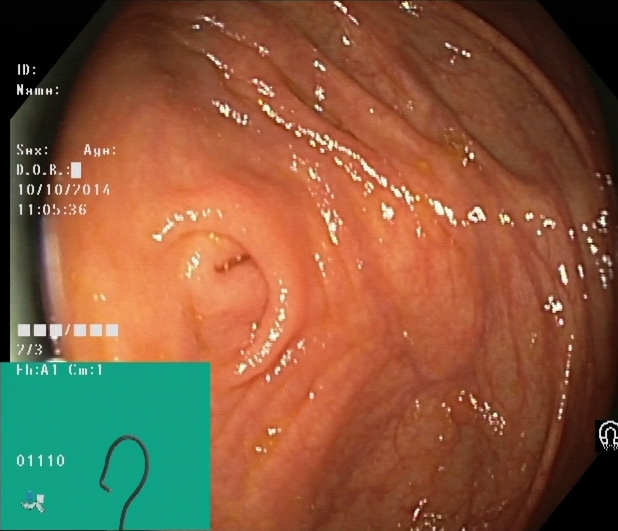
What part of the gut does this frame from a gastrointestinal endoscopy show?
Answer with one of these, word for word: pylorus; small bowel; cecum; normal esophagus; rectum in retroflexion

cecum